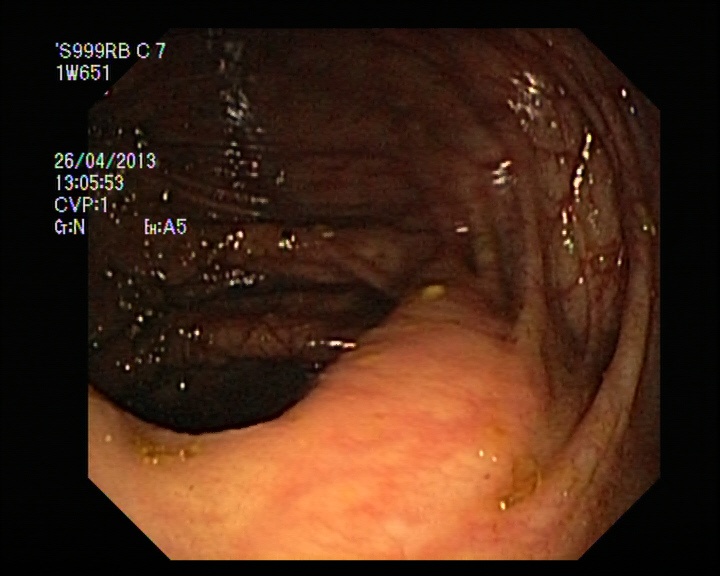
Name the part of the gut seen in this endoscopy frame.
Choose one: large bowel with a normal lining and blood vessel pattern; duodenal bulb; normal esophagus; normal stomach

large bowel with a normal lining and blood vessel pattern